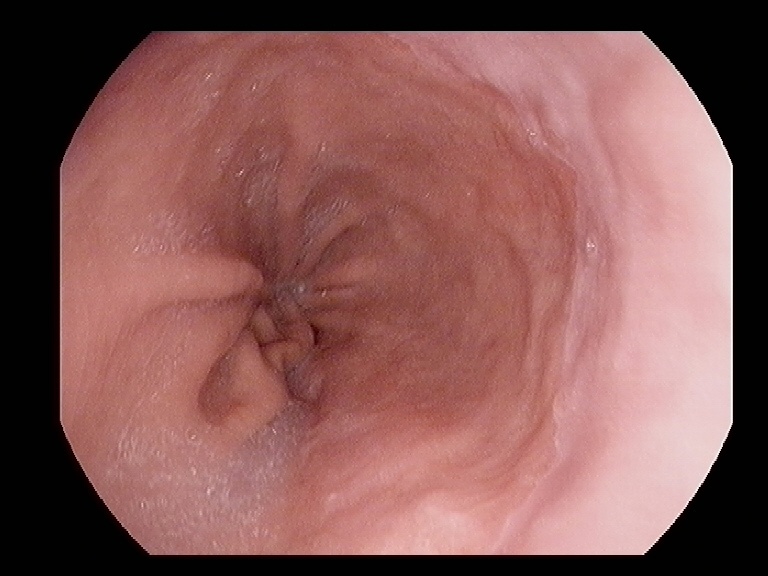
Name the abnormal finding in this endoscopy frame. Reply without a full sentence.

Barrett's esophagus